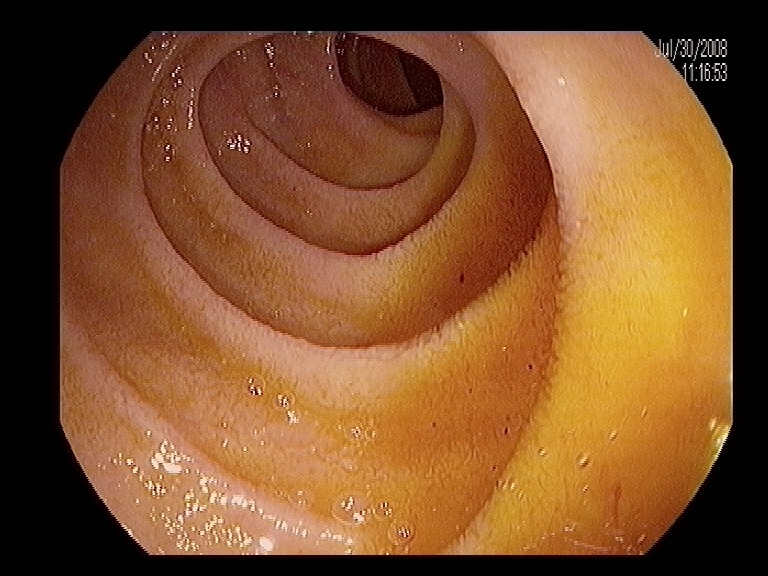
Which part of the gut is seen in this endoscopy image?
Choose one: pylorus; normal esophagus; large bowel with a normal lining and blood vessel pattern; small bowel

small bowel